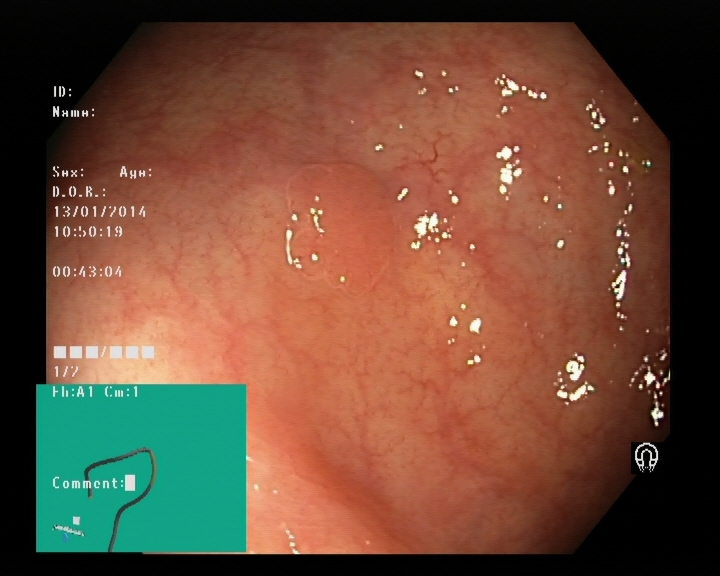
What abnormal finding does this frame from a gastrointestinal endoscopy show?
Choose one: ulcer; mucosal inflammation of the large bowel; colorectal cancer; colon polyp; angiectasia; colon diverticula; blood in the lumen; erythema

colon polyp